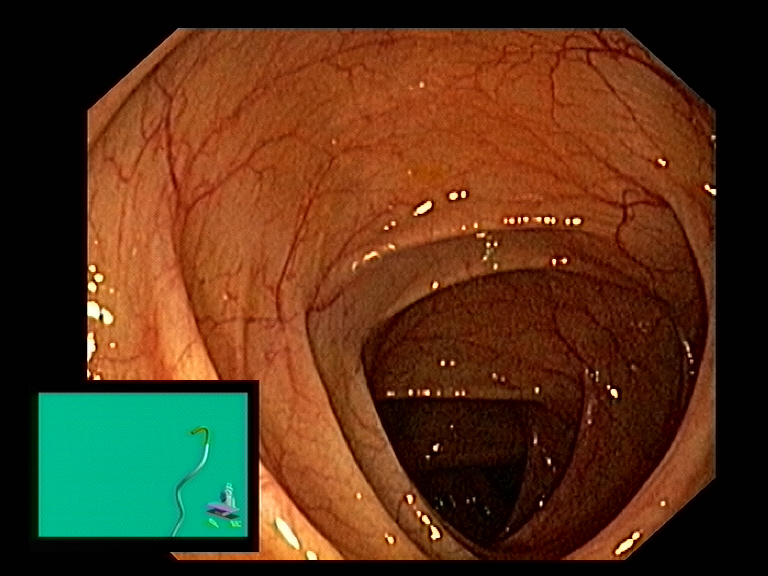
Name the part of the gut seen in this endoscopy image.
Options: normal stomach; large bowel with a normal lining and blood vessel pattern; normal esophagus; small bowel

large bowel with a normal lining and blood vessel pattern